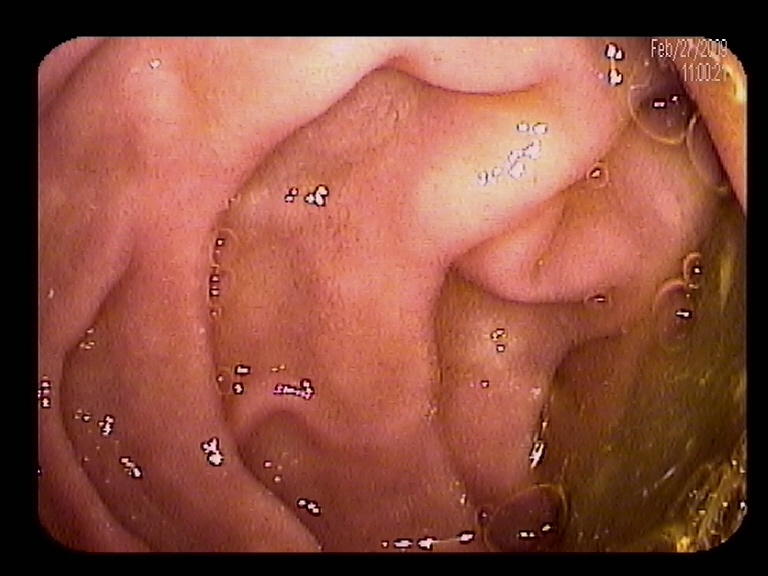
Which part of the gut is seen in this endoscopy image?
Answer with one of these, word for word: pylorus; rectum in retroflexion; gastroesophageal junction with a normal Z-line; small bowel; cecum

small bowel